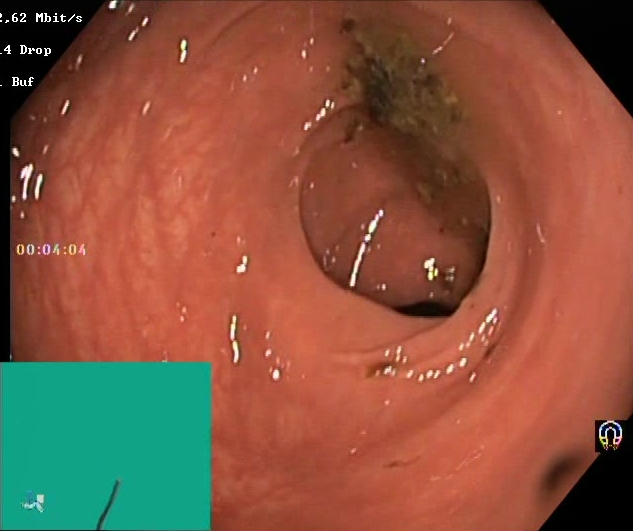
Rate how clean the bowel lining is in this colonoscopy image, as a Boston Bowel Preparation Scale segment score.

Boston Bowel Preparation Scale score 0–1 (inadequate preparation)